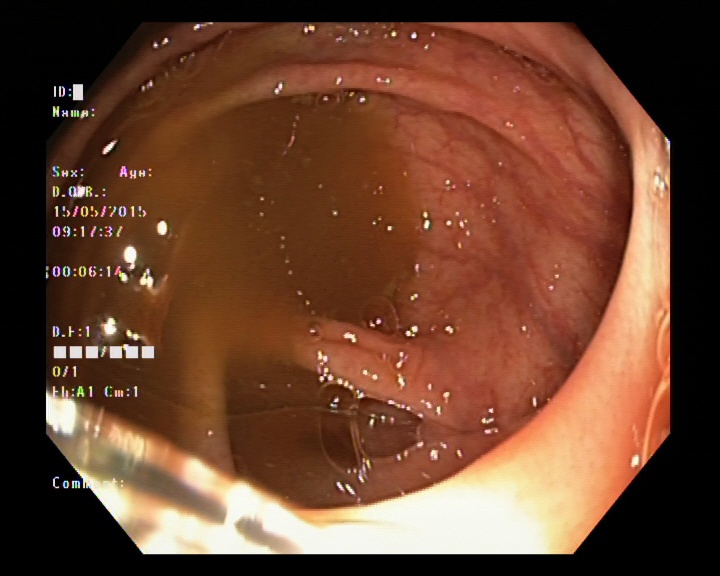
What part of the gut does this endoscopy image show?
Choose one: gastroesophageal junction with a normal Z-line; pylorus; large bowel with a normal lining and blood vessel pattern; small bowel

large bowel with a normal lining and blood vessel pattern